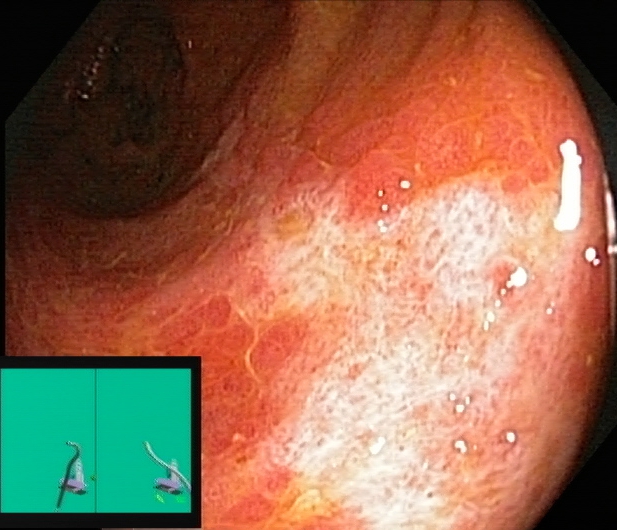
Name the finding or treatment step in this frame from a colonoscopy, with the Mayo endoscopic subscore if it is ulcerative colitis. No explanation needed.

ulcerative colitis, Mayo endoscopic subscore 3